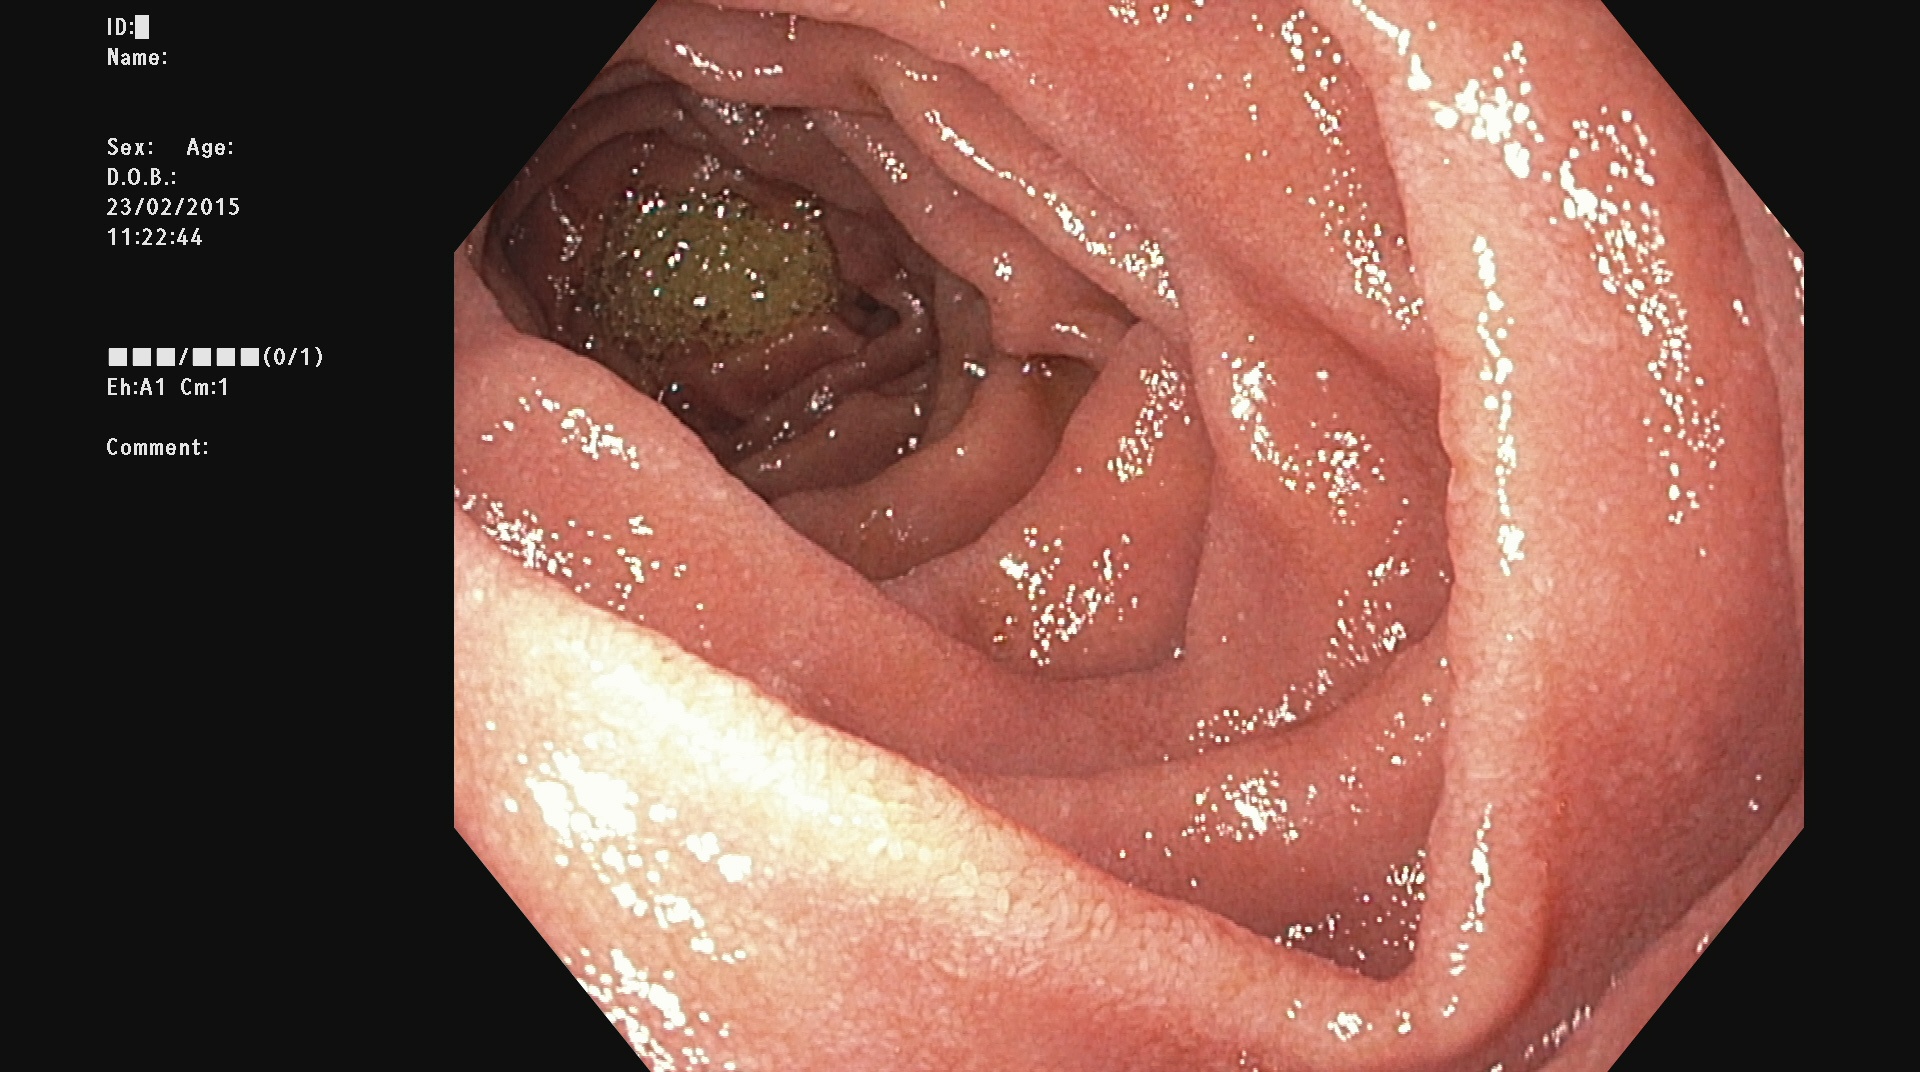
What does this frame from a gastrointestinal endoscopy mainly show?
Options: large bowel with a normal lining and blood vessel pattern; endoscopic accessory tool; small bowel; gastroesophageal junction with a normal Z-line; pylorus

small bowel